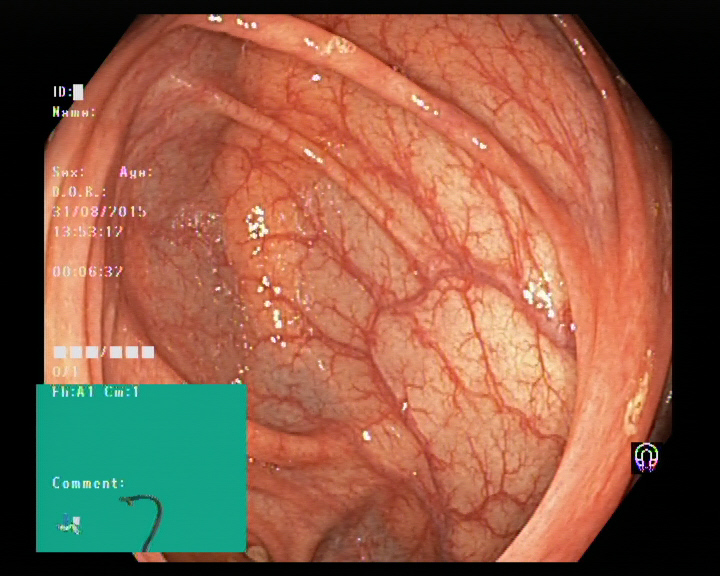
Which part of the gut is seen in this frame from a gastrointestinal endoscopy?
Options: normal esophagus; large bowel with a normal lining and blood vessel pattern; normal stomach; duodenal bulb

large bowel with a normal lining and blood vessel pattern